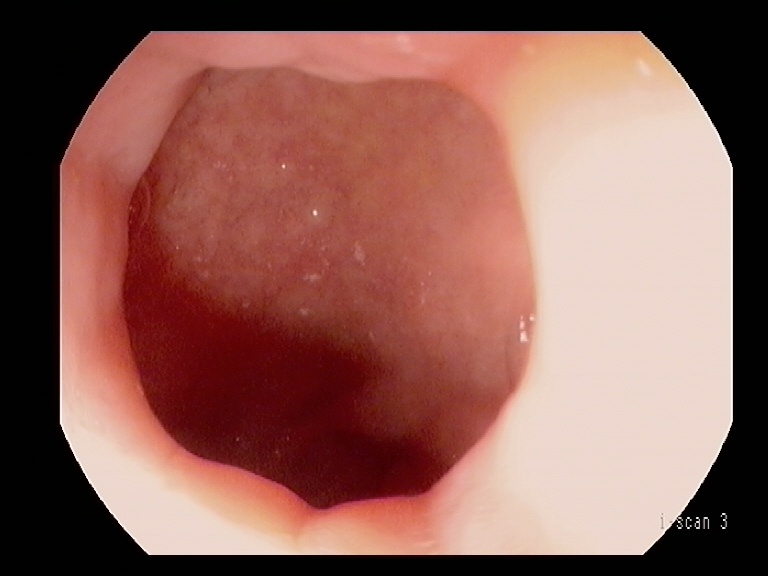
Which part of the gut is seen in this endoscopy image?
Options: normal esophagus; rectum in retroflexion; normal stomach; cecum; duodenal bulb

normal stomach